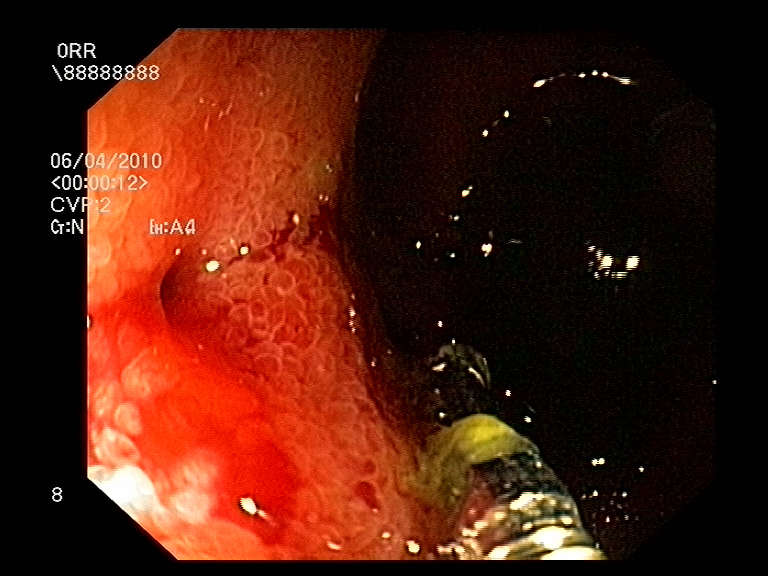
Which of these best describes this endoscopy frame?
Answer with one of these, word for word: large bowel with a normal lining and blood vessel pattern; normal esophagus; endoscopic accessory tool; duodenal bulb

endoscopic accessory tool